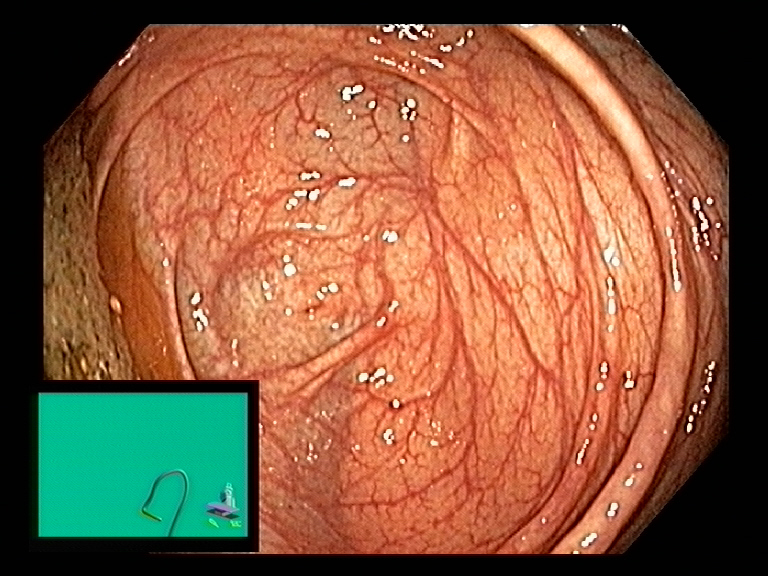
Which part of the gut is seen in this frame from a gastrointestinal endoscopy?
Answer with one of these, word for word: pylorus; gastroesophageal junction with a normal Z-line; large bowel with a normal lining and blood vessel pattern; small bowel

large bowel with a normal lining and blood vessel pattern